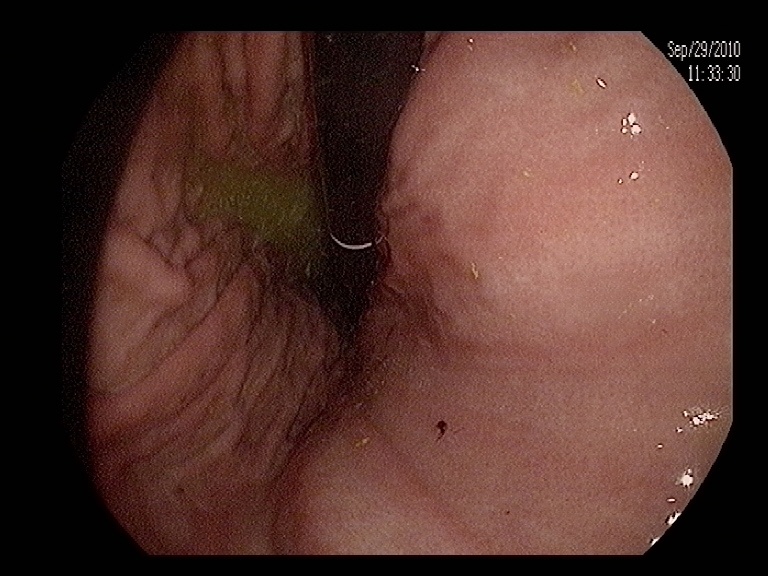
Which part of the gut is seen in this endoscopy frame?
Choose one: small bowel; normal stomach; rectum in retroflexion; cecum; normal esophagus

normal stomach